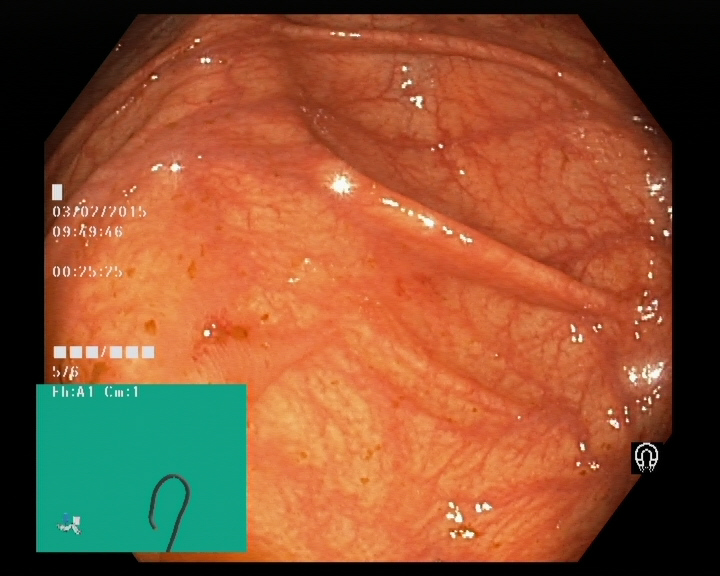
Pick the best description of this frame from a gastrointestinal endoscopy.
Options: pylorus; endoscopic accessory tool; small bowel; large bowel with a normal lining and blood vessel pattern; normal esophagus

large bowel with a normal lining and blood vessel pattern